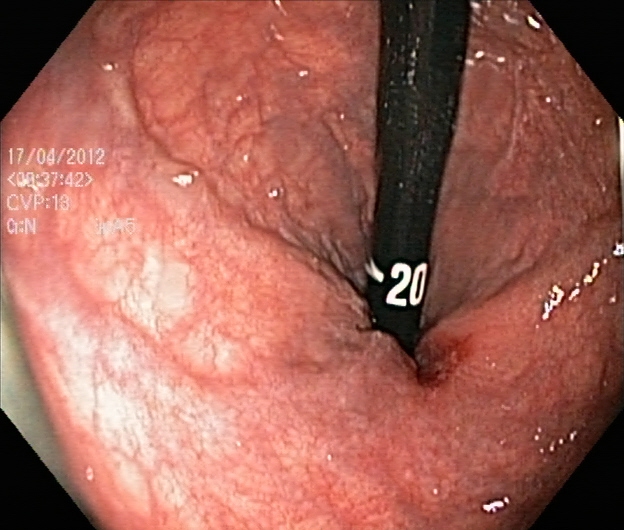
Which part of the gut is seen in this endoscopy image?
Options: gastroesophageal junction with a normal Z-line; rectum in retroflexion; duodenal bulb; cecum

rectum in retroflexion